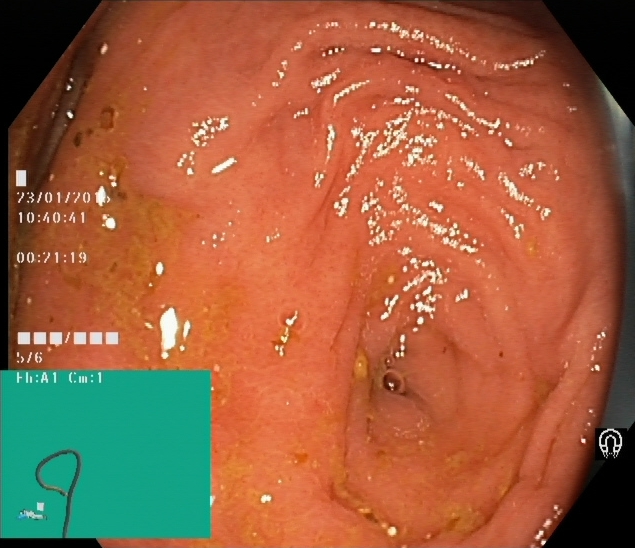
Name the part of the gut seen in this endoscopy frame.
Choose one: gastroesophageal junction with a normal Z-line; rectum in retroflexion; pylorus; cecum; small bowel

cecum